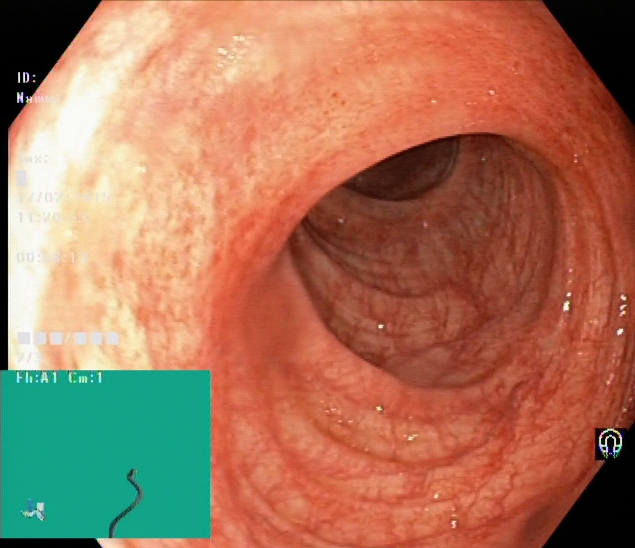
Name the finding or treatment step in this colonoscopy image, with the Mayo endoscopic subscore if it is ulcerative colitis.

ulcerative colitis, Mayo endoscopic subscore 0–1